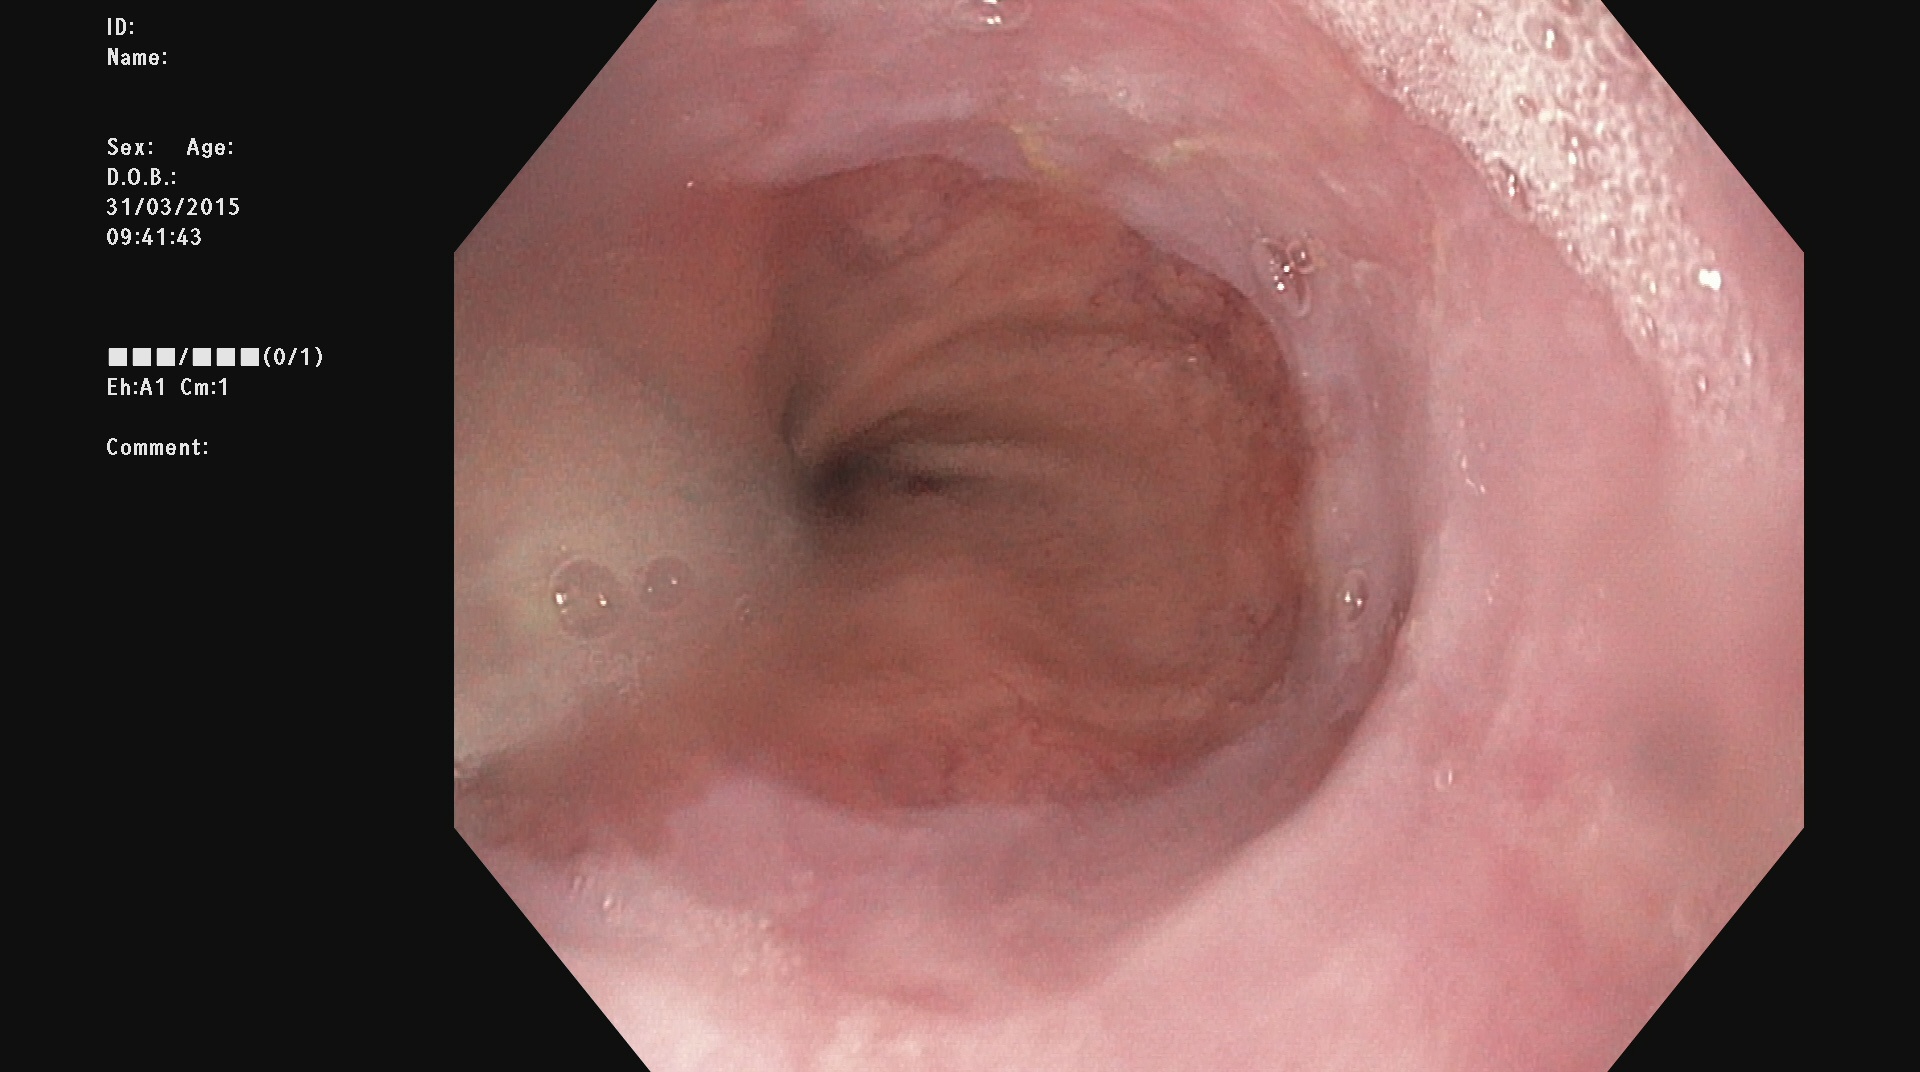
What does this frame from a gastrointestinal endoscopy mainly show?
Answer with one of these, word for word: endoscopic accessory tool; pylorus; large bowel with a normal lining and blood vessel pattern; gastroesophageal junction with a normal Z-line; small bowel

gastroesophageal junction with a normal Z-line